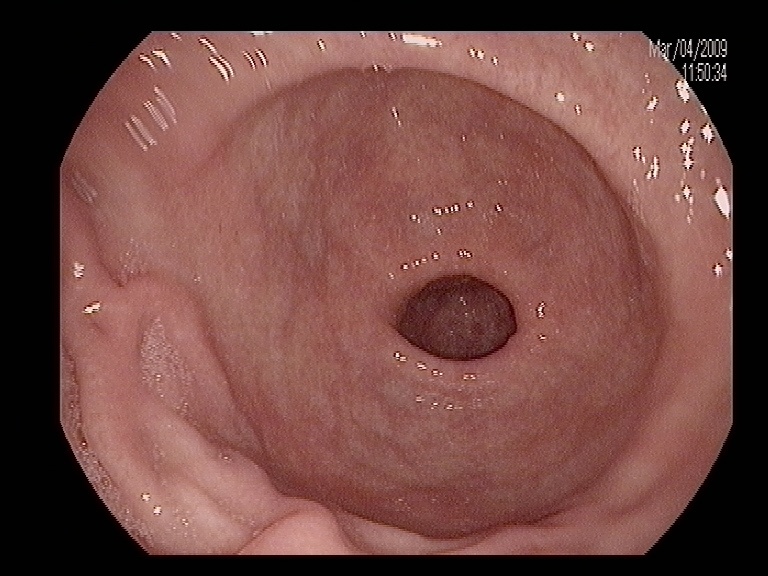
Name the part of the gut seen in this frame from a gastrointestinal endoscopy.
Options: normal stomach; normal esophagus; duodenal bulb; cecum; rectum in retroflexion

normal stomach